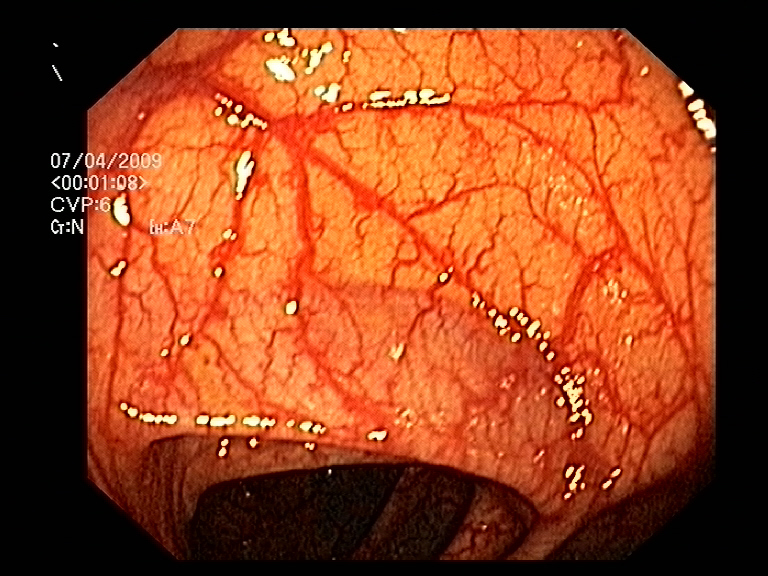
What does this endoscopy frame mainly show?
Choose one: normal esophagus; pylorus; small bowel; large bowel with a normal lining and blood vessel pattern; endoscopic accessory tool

large bowel with a normal lining and blood vessel pattern